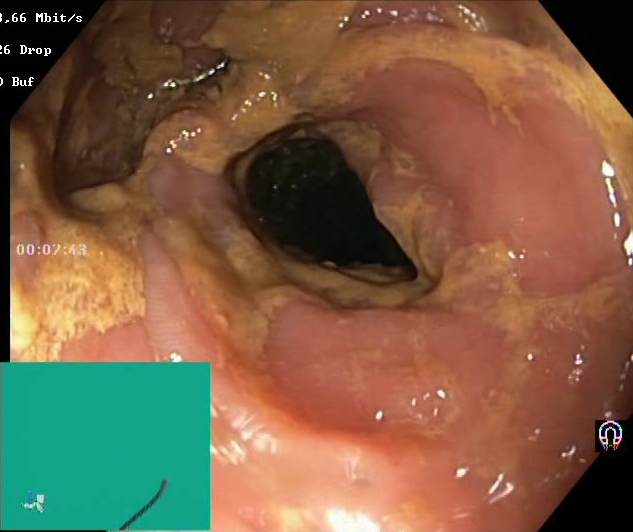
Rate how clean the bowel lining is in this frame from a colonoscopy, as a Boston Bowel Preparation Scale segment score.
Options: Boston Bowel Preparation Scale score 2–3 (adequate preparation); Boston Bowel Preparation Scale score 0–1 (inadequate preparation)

Boston Bowel Preparation Scale score 0–1 (inadequate preparation)